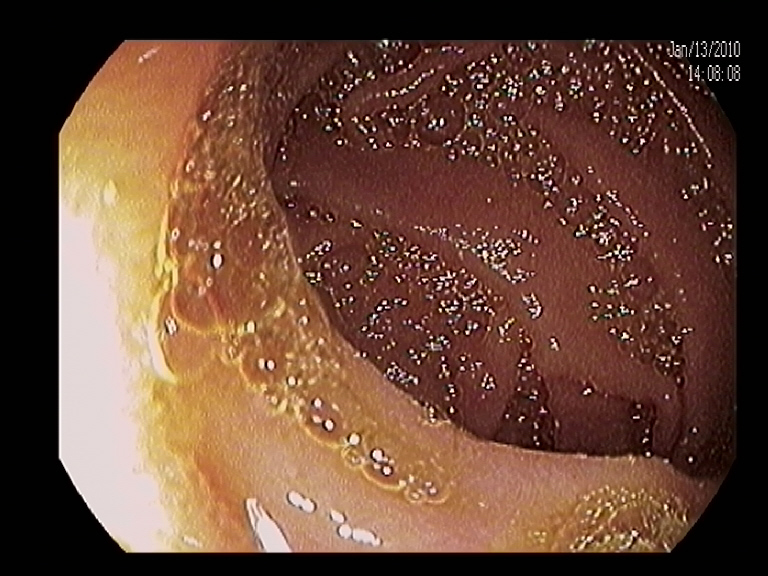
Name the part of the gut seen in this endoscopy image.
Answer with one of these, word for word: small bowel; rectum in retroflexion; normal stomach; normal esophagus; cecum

small bowel